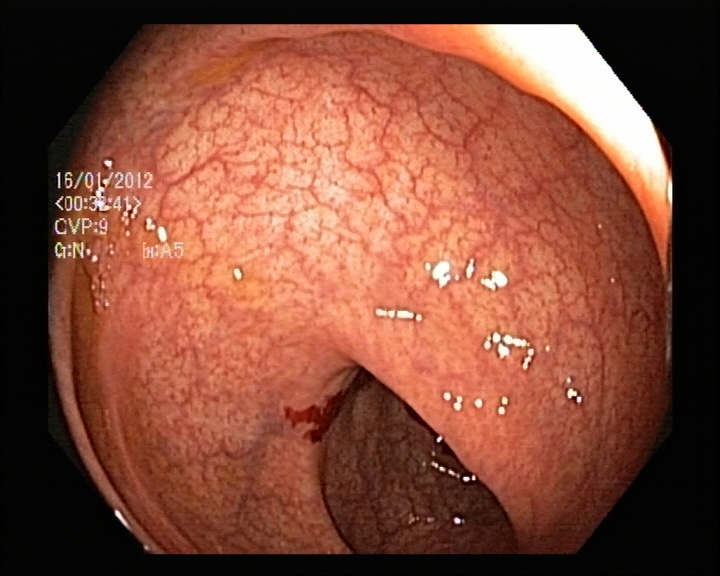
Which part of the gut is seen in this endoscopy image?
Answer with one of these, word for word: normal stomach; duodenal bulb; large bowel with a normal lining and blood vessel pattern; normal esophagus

large bowel with a normal lining and blood vessel pattern